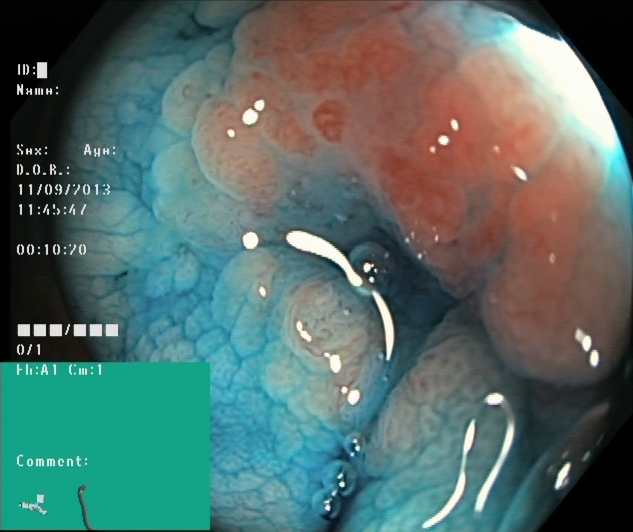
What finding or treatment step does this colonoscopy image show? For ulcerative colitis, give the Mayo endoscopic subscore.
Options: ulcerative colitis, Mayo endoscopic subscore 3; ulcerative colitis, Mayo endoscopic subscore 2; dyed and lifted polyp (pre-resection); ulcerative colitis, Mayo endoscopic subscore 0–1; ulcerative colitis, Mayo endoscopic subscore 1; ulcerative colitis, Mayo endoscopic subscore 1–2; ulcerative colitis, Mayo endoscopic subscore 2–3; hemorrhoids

dyed and lifted polyp (pre-resection)